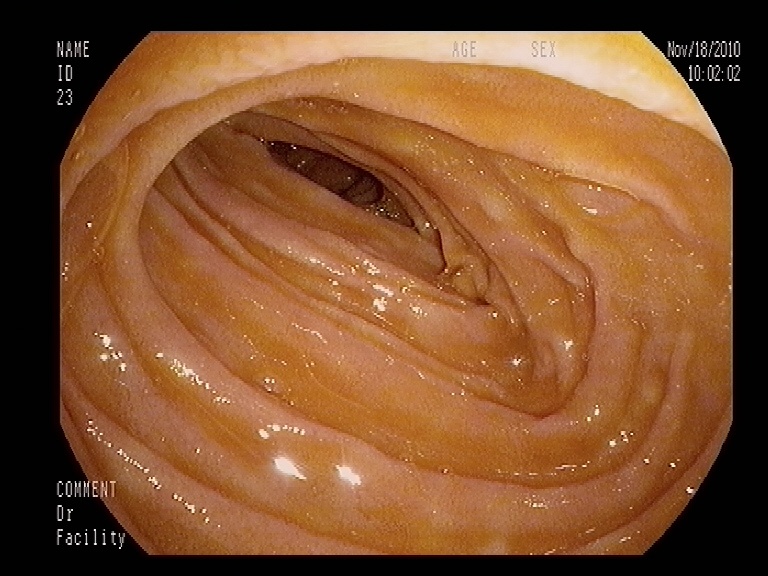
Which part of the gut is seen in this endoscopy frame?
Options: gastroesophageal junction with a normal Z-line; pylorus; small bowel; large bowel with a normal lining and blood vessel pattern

small bowel